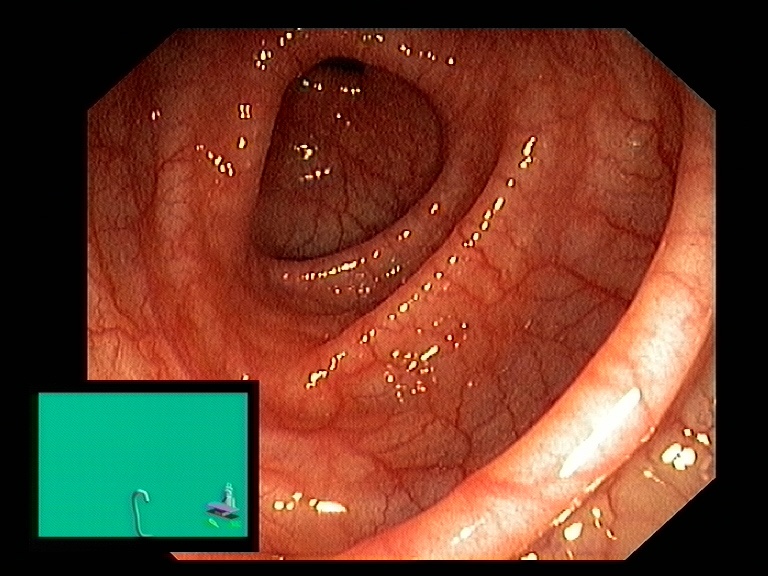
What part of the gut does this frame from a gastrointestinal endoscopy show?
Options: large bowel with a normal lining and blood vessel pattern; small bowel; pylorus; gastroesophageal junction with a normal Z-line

large bowel with a normal lining and blood vessel pattern